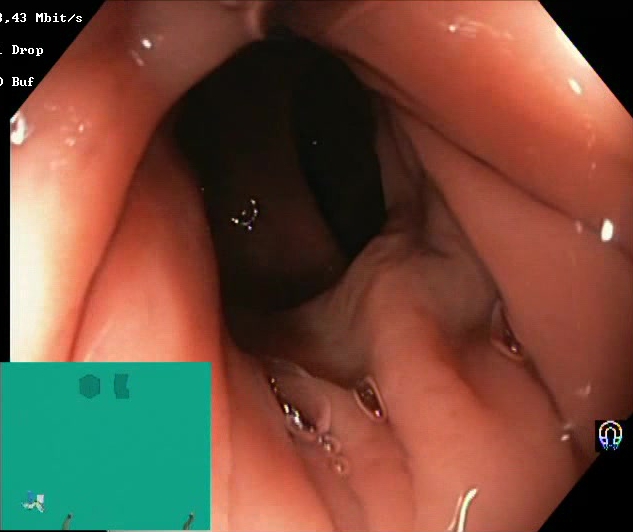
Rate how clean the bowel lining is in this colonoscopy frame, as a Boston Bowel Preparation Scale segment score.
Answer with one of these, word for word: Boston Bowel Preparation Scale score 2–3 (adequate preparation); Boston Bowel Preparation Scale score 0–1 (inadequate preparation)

Boston Bowel Preparation Scale score 2–3 (adequate preparation)